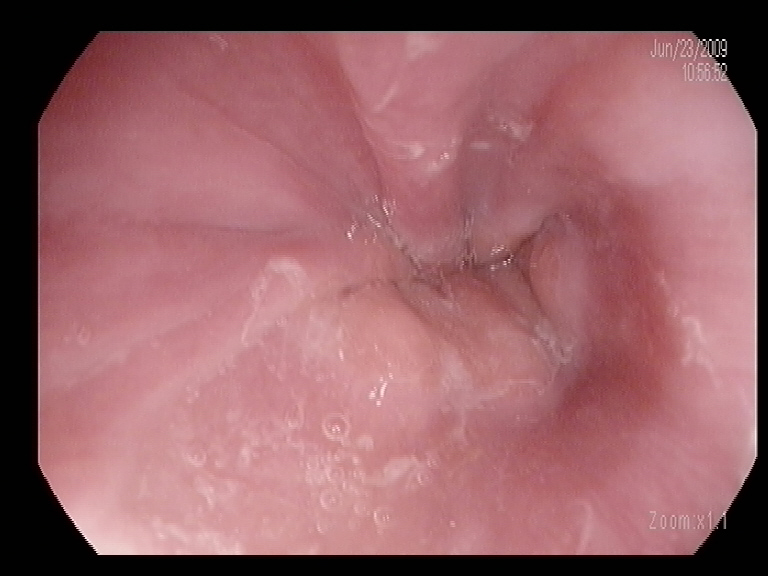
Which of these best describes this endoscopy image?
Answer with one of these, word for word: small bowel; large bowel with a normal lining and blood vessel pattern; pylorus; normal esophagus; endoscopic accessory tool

normal esophagus